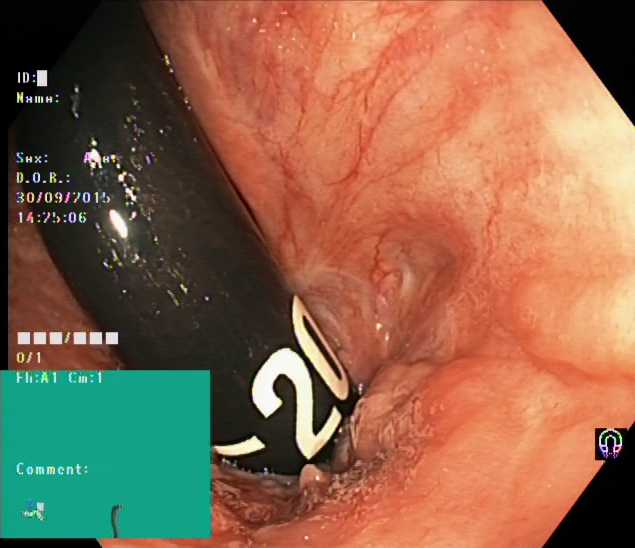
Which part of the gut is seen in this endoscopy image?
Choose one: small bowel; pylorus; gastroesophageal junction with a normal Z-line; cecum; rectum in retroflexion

rectum in retroflexion